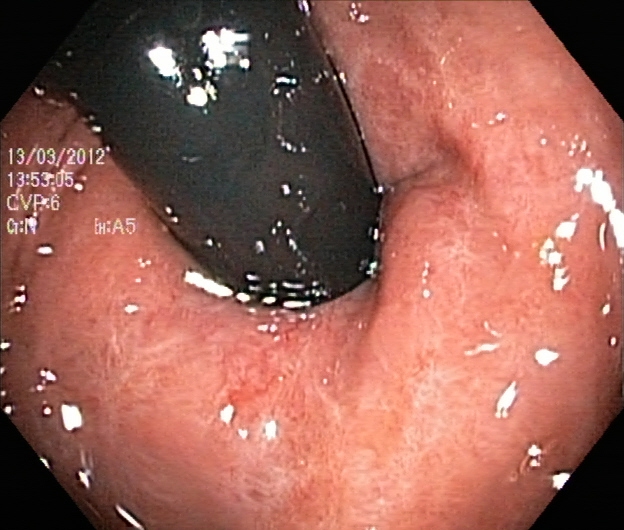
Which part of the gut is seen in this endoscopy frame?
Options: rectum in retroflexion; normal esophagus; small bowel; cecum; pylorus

rectum in retroflexion